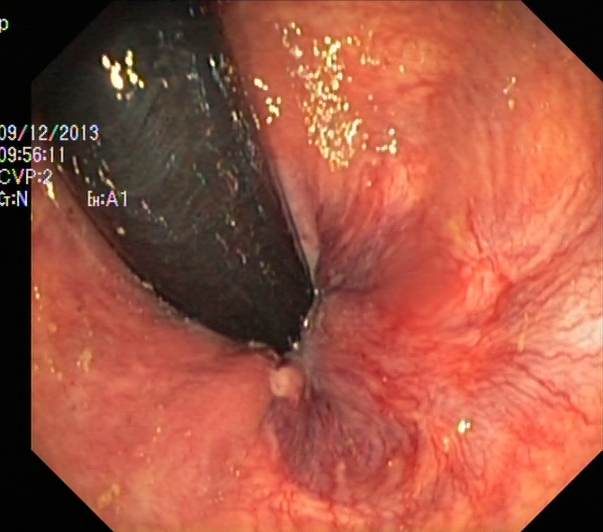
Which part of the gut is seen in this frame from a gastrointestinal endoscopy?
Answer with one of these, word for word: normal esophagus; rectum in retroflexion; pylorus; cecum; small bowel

rectum in retroflexion